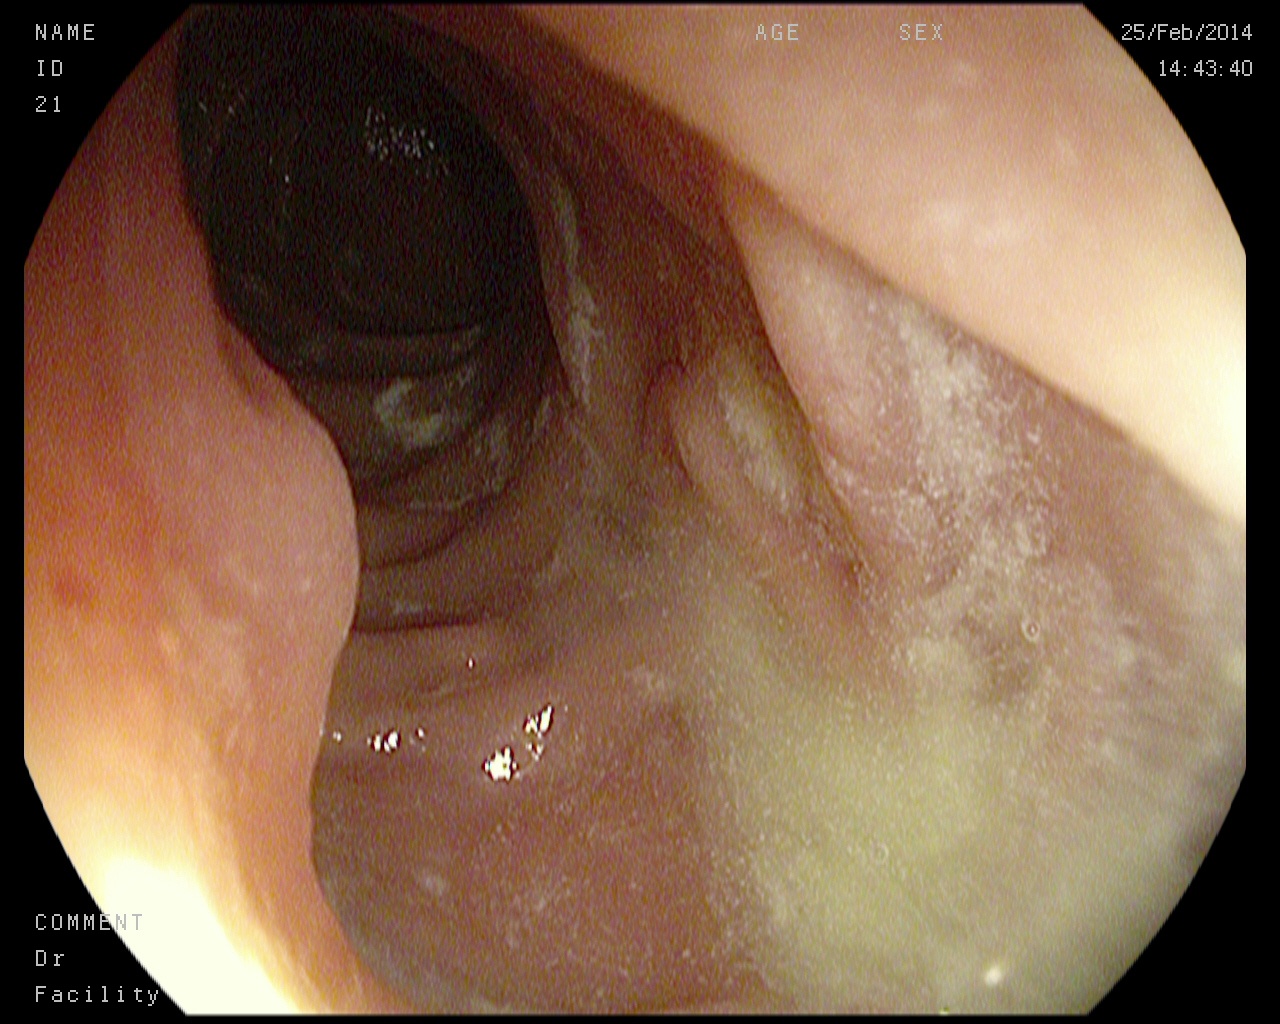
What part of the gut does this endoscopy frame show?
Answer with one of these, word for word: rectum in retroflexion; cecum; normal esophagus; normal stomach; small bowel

small bowel